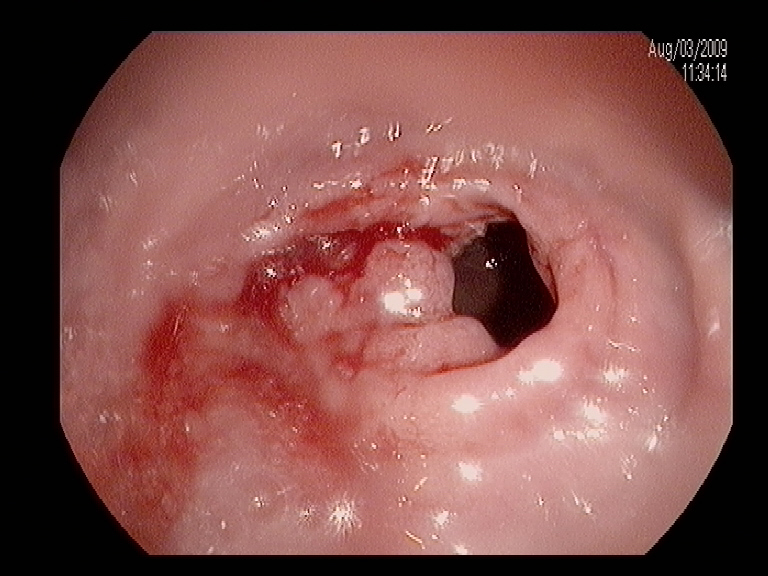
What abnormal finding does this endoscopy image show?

blood in the lumen